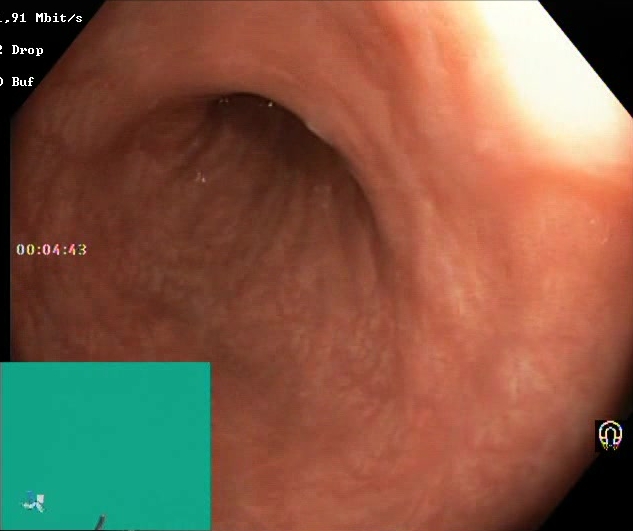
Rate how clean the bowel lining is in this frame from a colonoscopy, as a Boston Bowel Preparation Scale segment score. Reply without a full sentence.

Boston Bowel Preparation Scale score 2–3 (adequate preparation)